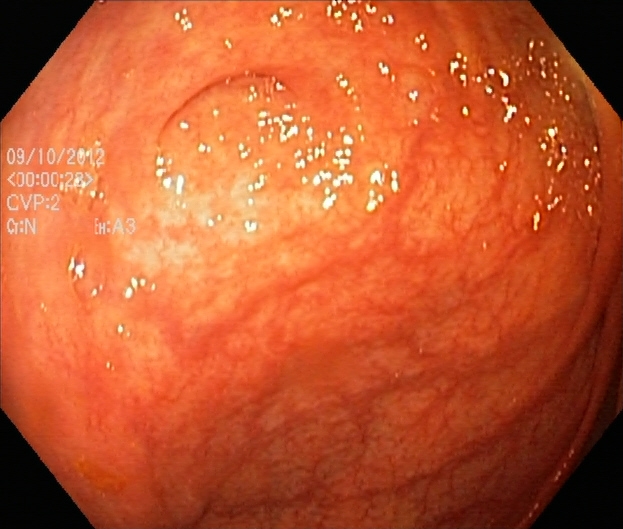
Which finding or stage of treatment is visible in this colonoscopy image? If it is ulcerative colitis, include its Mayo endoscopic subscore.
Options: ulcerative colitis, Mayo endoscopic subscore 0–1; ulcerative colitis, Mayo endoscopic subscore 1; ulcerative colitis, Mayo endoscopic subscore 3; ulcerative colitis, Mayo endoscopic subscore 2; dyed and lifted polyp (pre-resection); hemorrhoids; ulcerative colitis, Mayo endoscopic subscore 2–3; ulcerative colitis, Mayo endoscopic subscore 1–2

ulcerative colitis, Mayo endoscopic subscore 1